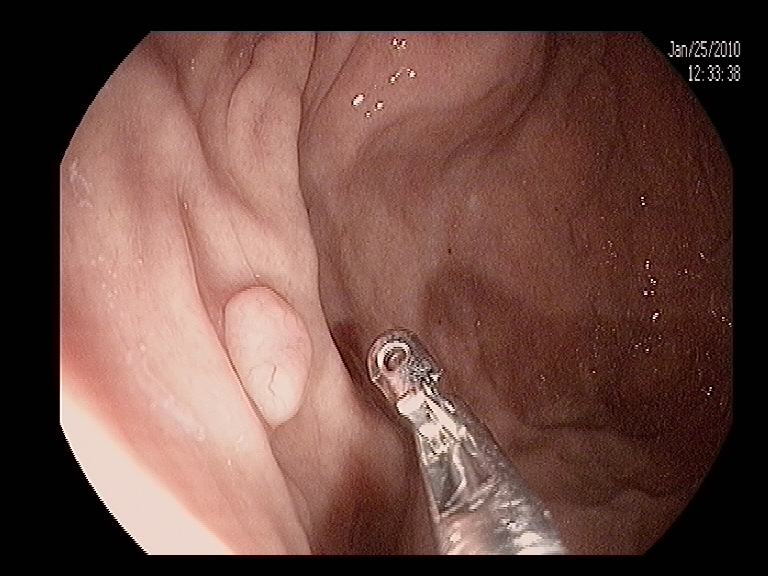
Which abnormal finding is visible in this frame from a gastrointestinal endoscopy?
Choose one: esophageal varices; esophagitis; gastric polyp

gastric polyp